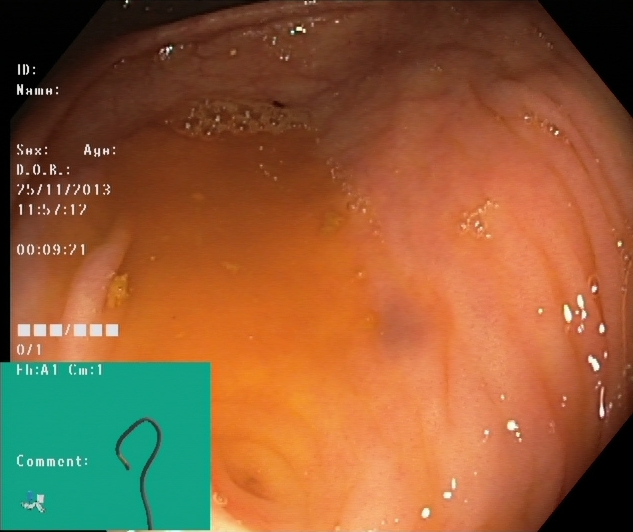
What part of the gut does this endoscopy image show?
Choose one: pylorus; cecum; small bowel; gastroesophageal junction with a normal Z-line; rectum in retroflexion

cecum